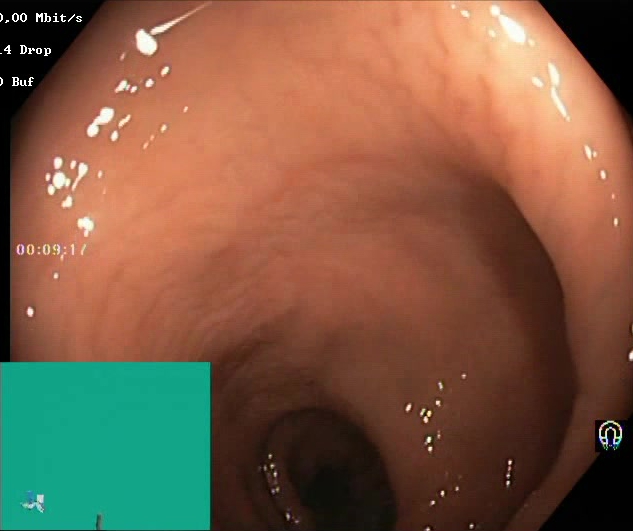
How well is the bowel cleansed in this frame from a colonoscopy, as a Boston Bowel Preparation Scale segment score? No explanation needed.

Boston Bowel Preparation Scale score 2–3 (adequate preparation)